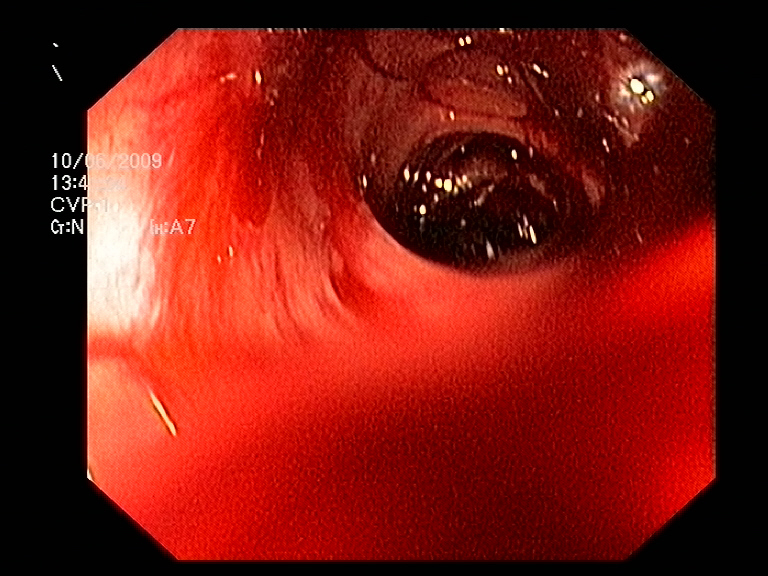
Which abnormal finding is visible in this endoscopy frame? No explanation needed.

blood in the lumen